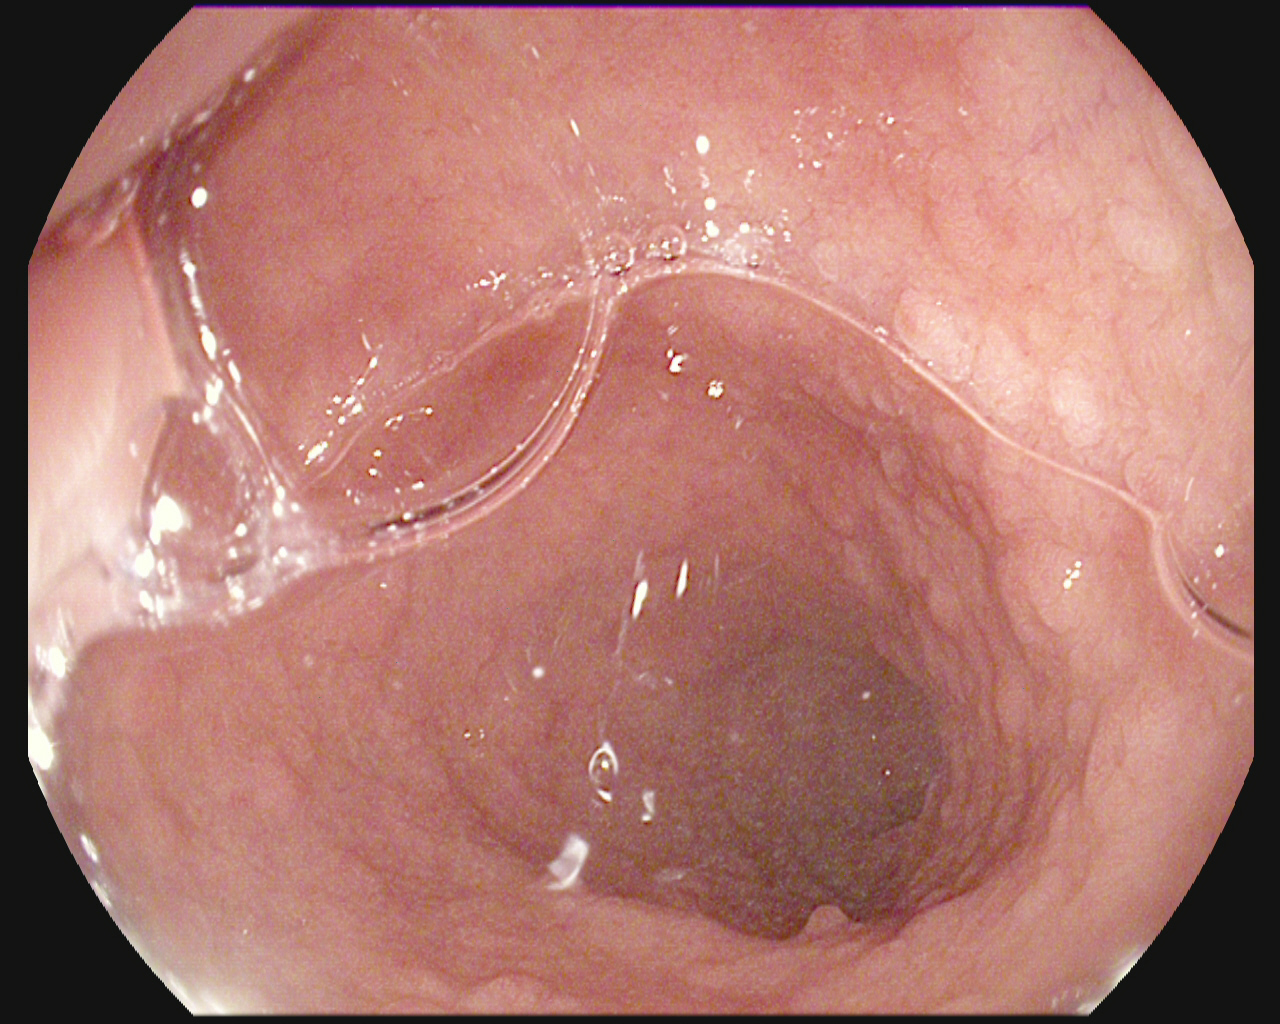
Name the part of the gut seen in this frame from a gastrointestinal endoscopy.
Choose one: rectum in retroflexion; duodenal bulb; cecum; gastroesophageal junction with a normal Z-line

duodenal bulb